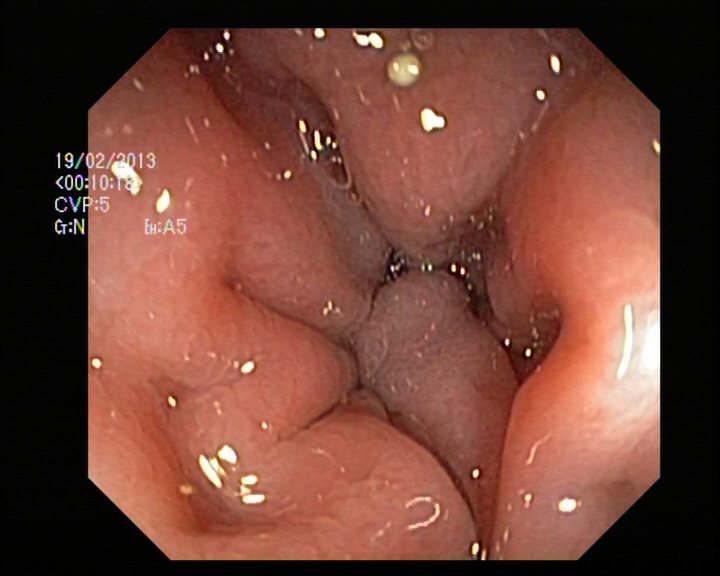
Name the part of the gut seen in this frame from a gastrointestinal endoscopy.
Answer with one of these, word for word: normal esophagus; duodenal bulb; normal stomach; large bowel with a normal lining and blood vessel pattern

normal stomach